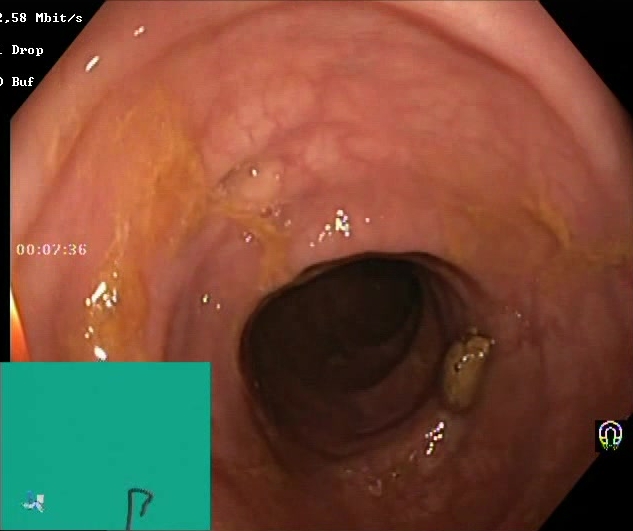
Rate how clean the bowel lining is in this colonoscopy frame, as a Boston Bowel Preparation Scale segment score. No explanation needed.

Boston Bowel Preparation Scale score 2–3 (adequate preparation)